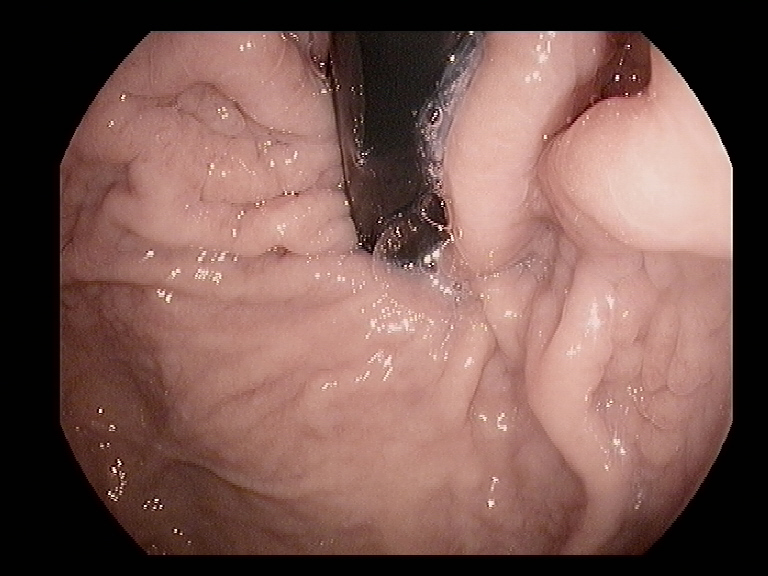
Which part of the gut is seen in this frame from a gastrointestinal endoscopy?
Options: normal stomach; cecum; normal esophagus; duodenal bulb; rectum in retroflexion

normal stomach